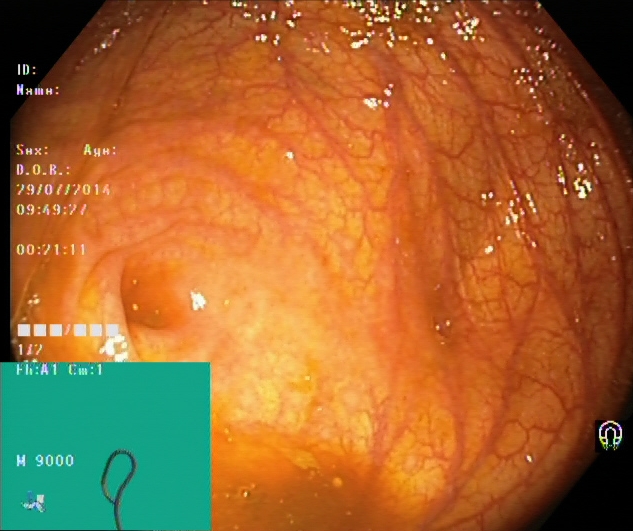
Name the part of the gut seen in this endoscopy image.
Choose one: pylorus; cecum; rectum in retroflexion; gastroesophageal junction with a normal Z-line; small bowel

cecum